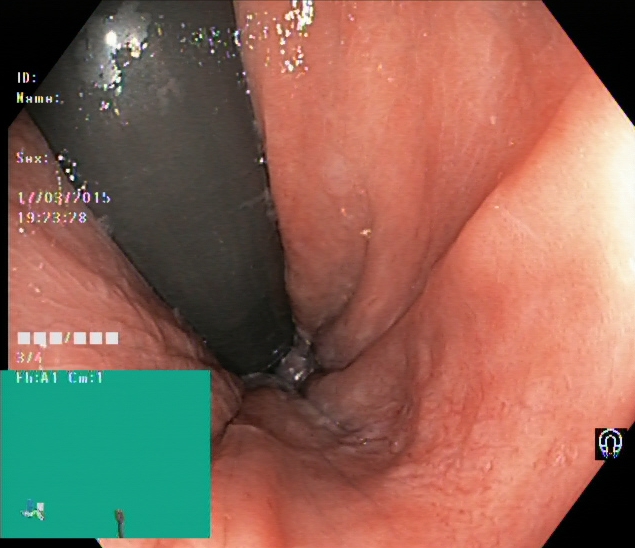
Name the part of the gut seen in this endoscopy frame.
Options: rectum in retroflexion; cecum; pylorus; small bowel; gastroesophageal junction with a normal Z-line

rectum in retroflexion